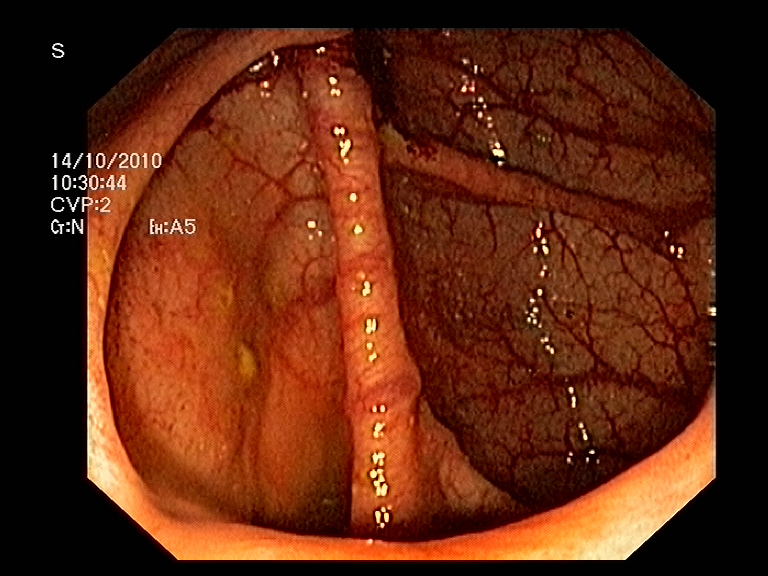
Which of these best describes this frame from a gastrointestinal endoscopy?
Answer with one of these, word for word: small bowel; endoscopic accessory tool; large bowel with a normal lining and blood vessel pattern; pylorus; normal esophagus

large bowel with a normal lining and blood vessel pattern